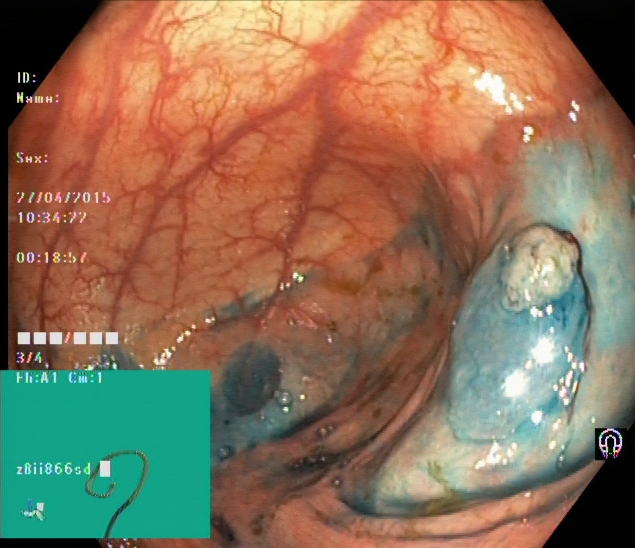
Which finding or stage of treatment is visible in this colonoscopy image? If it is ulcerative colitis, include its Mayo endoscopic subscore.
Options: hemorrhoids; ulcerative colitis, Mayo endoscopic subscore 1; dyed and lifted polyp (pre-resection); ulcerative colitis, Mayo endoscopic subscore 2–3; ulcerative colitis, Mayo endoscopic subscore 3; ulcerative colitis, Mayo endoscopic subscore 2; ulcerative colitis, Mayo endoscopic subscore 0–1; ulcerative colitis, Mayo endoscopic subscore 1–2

dyed and lifted polyp (pre-resection)